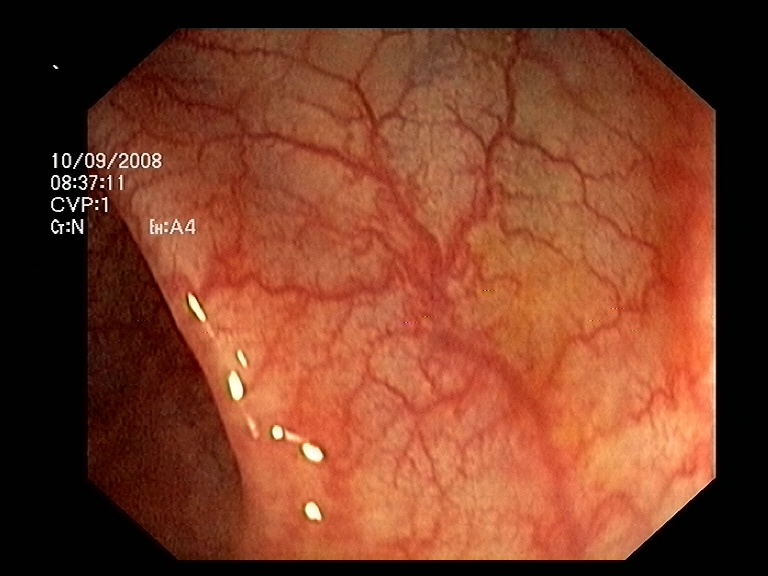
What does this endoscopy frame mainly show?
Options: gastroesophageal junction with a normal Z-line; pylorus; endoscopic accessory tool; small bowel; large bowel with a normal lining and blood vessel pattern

large bowel with a normal lining and blood vessel pattern